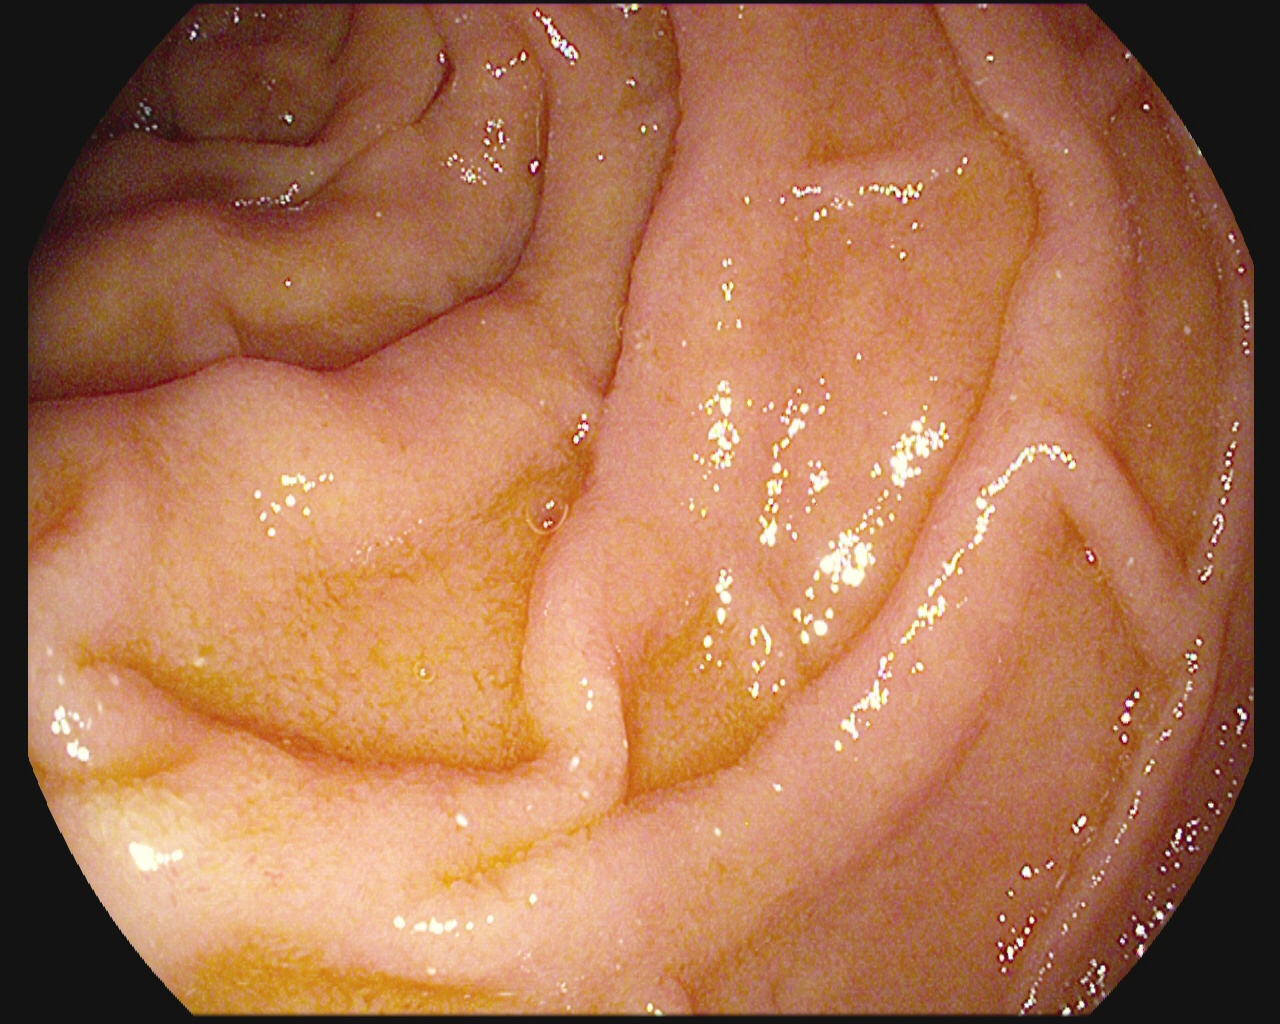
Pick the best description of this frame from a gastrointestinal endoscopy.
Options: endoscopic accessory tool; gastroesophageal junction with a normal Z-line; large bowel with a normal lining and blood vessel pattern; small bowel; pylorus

small bowel